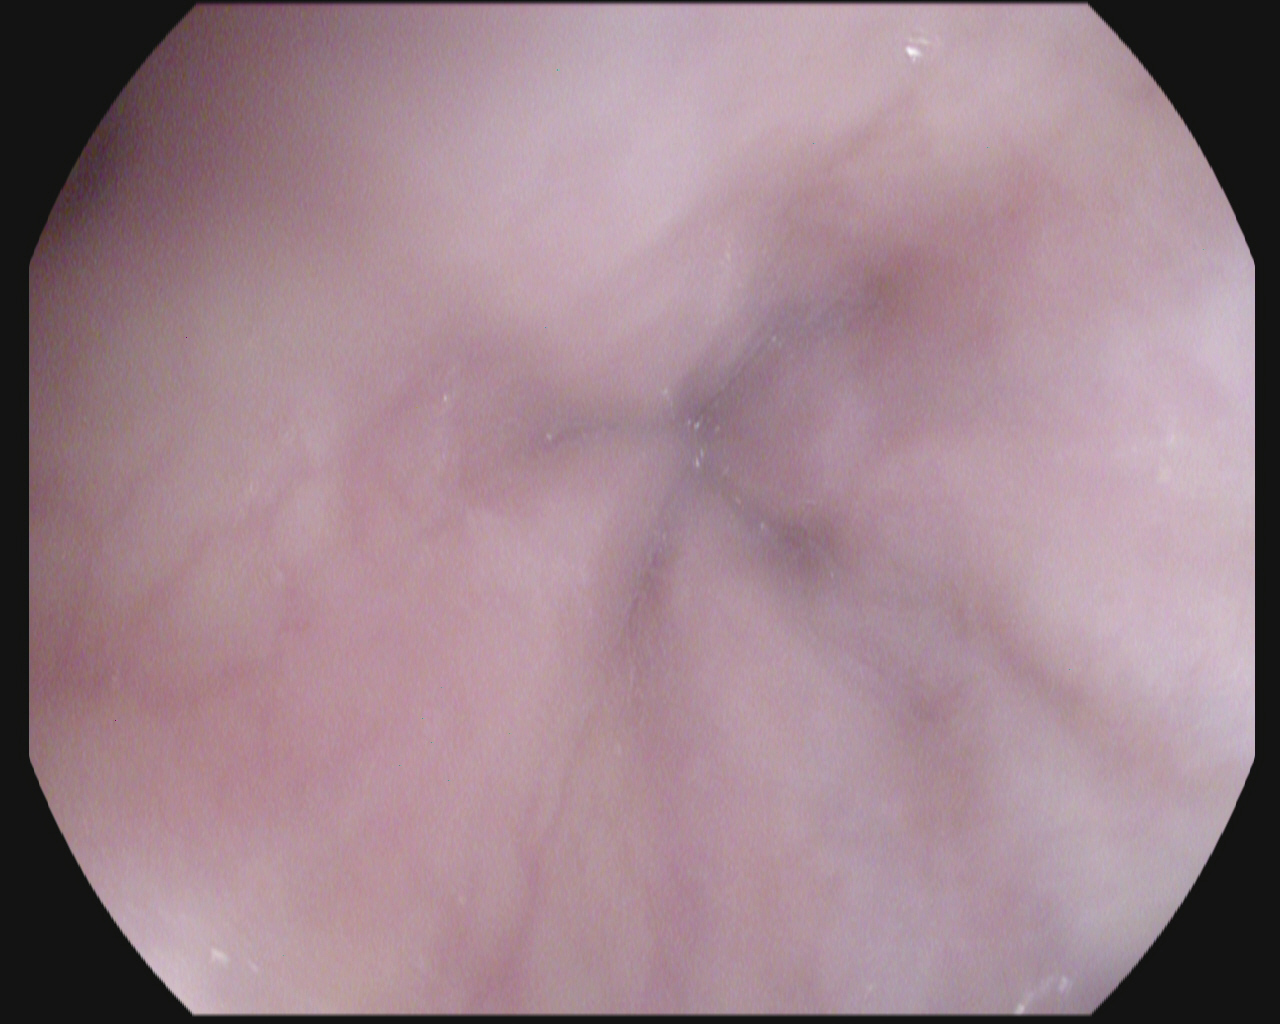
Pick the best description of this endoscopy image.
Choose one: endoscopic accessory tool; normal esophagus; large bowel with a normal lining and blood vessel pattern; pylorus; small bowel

normal esophagus